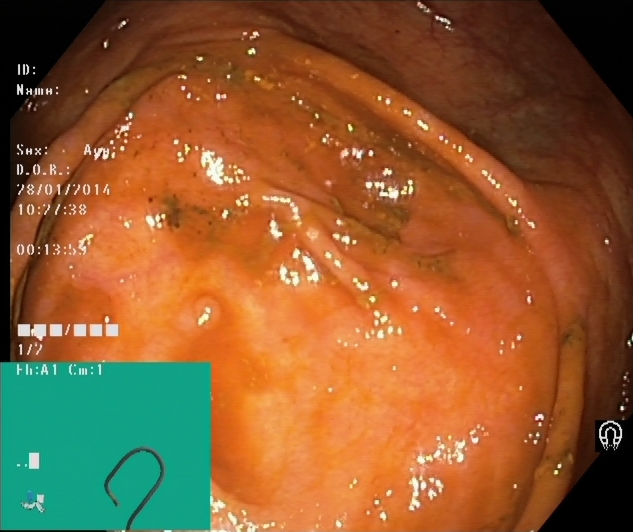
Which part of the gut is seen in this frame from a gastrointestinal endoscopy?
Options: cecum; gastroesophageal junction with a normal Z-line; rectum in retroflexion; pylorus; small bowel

cecum